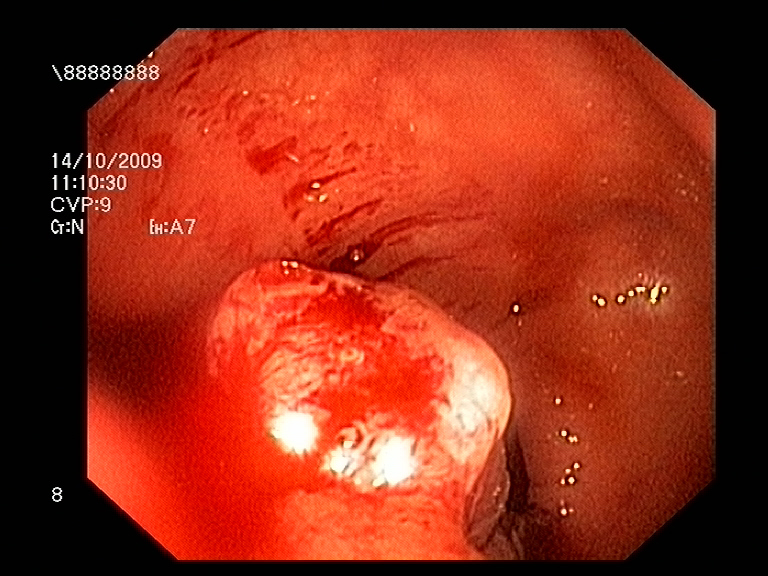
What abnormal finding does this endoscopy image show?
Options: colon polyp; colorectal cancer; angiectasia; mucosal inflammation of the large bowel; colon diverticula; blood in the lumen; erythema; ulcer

colon polyp